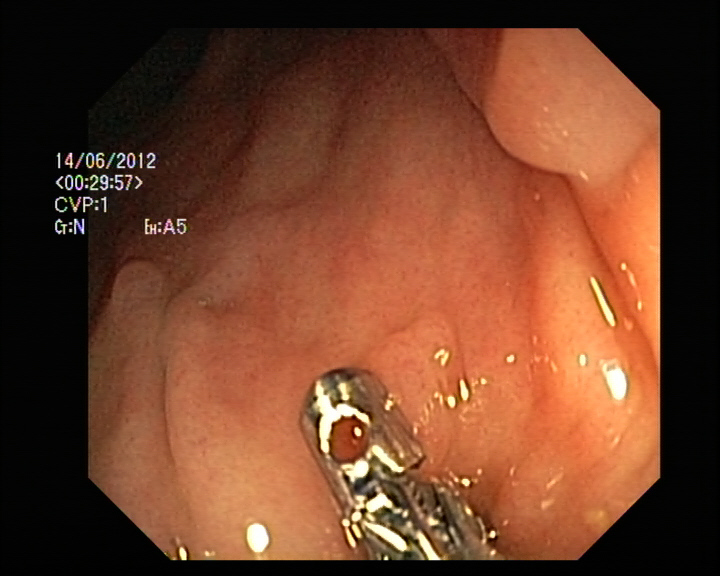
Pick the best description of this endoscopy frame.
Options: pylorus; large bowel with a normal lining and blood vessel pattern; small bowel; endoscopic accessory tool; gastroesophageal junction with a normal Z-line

endoscopic accessory tool